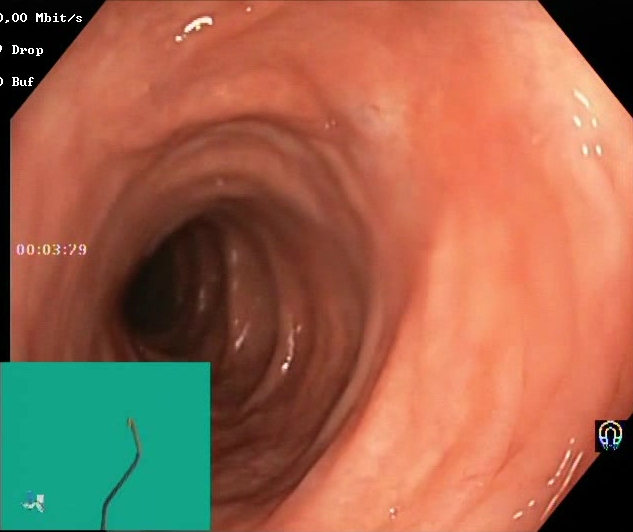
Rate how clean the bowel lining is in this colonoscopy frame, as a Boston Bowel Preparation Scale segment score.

Boston Bowel Preparation Scale score 2–3 (adequate preparation)